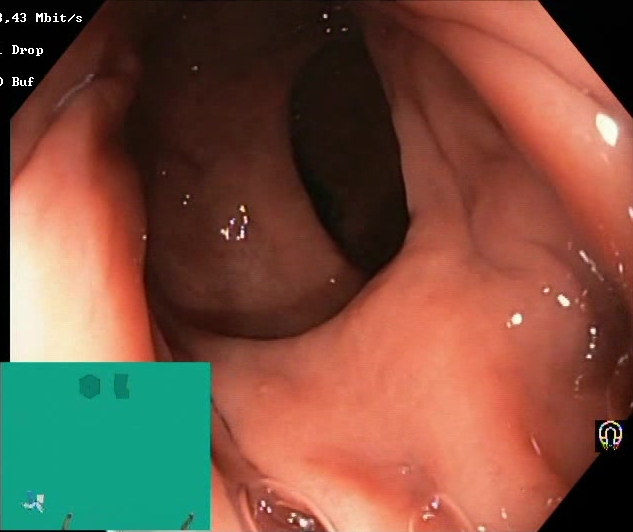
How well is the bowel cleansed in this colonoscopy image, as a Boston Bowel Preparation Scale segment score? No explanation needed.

Boston Bowel Preparation Scale score 2–3 (adequate preparation)